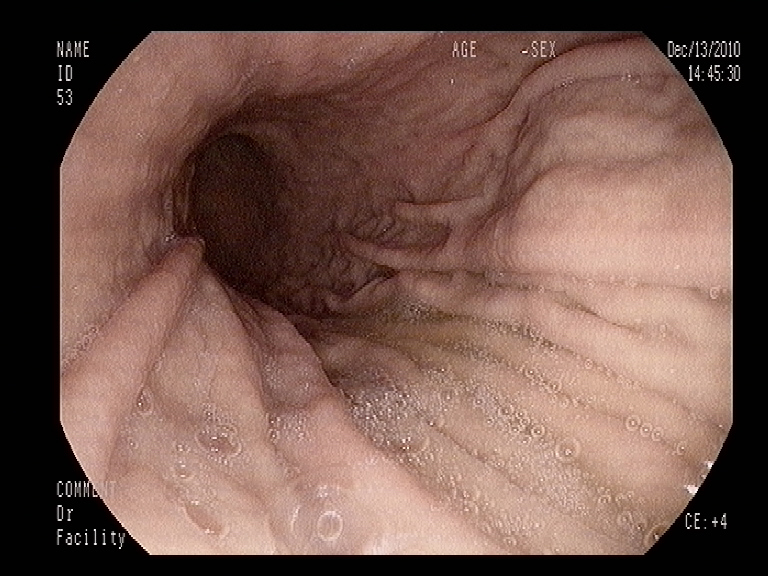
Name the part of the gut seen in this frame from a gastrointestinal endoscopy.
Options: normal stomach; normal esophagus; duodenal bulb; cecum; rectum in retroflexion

normal stomach